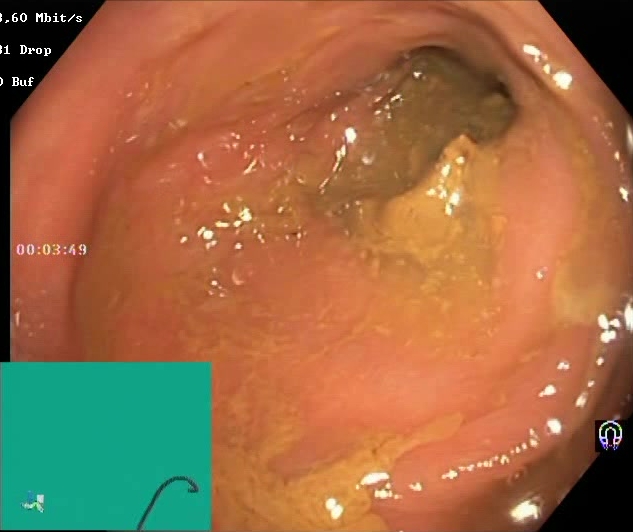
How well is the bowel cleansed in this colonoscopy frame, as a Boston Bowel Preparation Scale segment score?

Boston Bowel Preparation Scale score 0–1 (inadequate preparation)